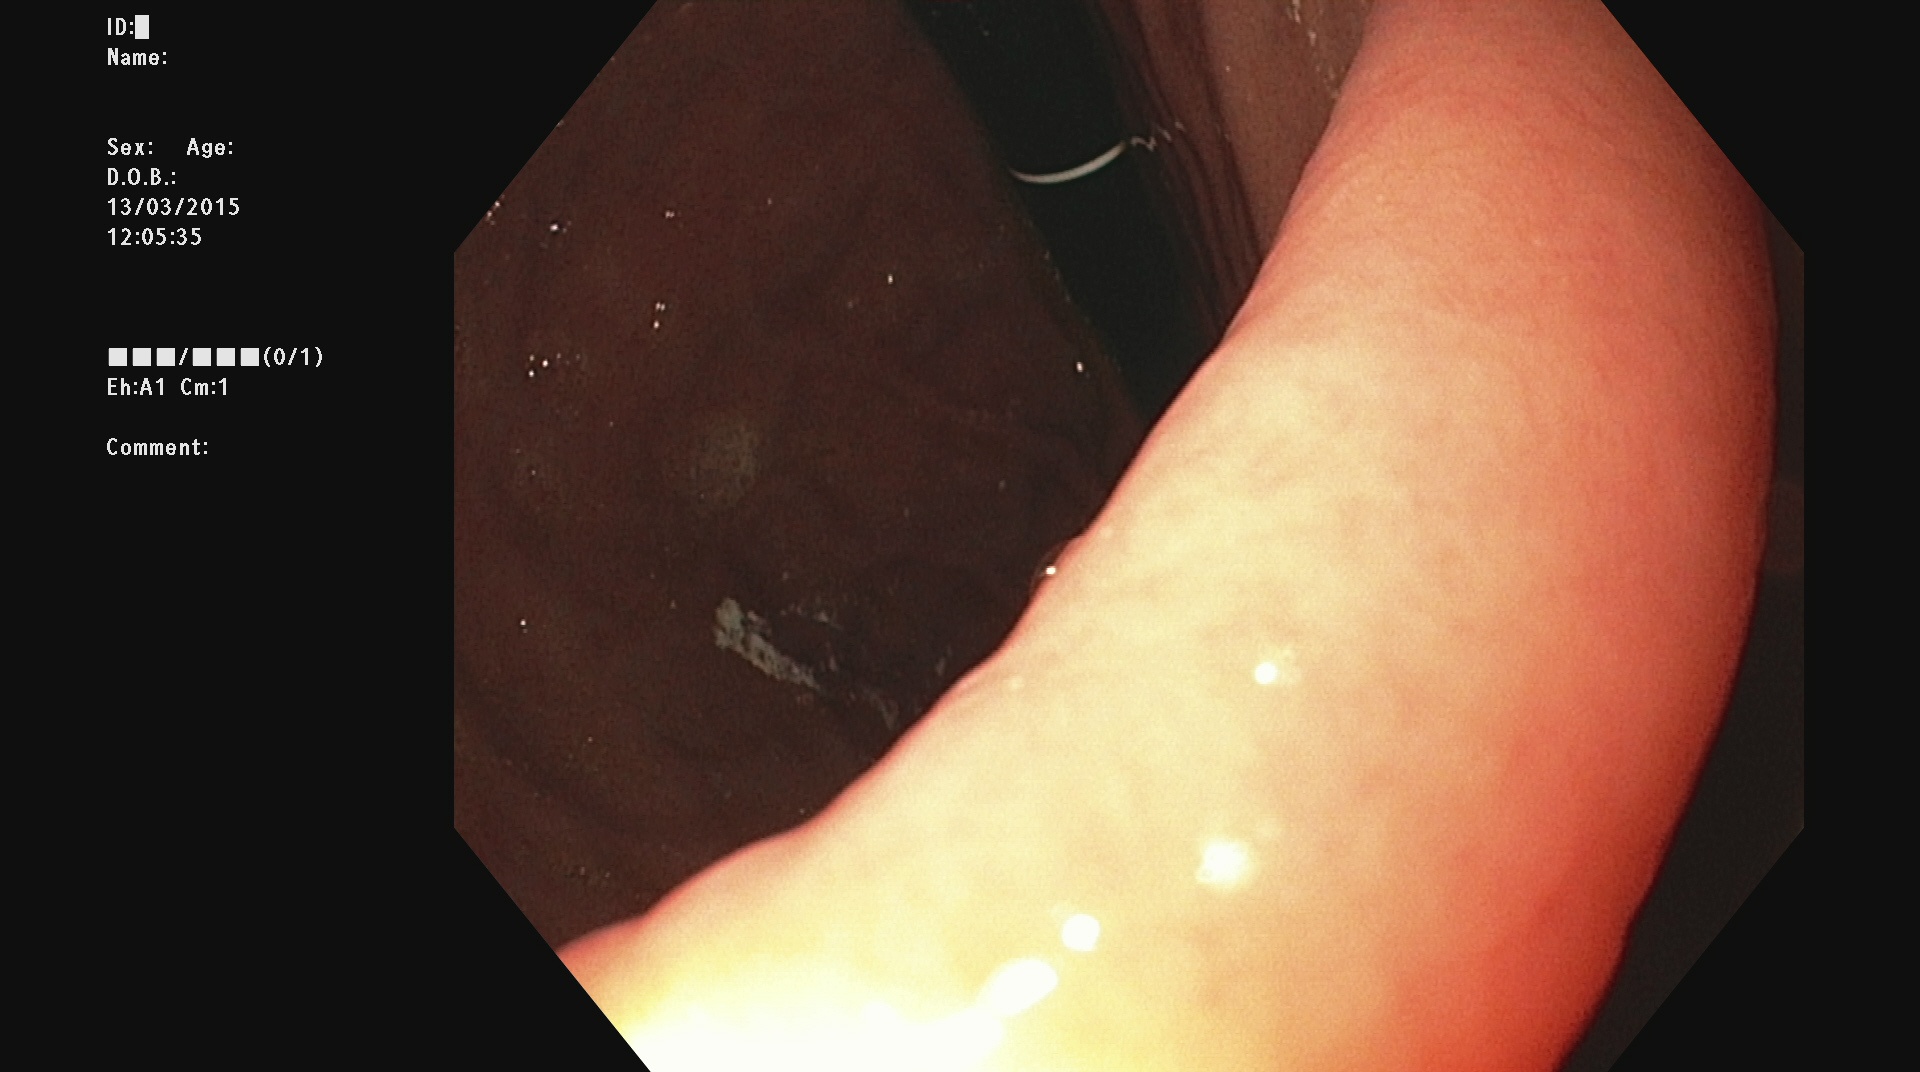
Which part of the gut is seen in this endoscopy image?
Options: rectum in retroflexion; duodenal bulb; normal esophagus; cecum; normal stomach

normal stomach